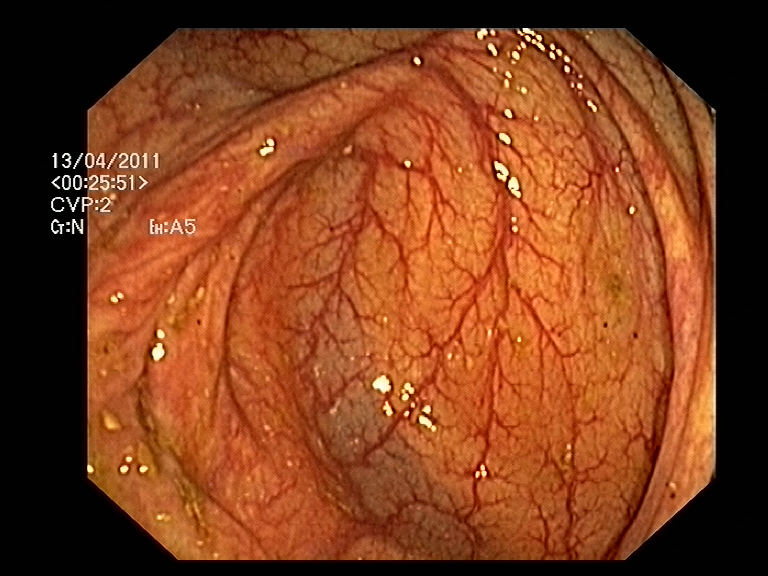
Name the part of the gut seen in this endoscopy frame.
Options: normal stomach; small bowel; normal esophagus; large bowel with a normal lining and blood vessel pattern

large bowel with a normal lining and blood vessel pattern